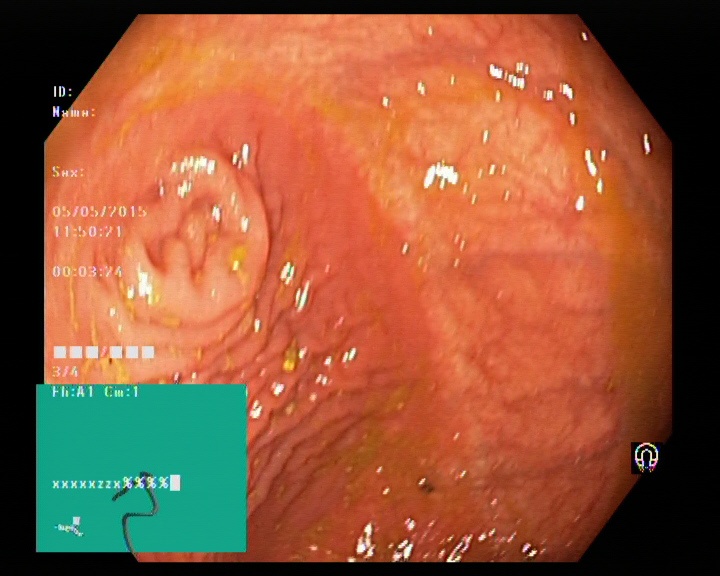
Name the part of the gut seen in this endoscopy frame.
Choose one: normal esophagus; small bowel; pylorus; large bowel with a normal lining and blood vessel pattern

large bowel with a normal lining and blood vessel pattern